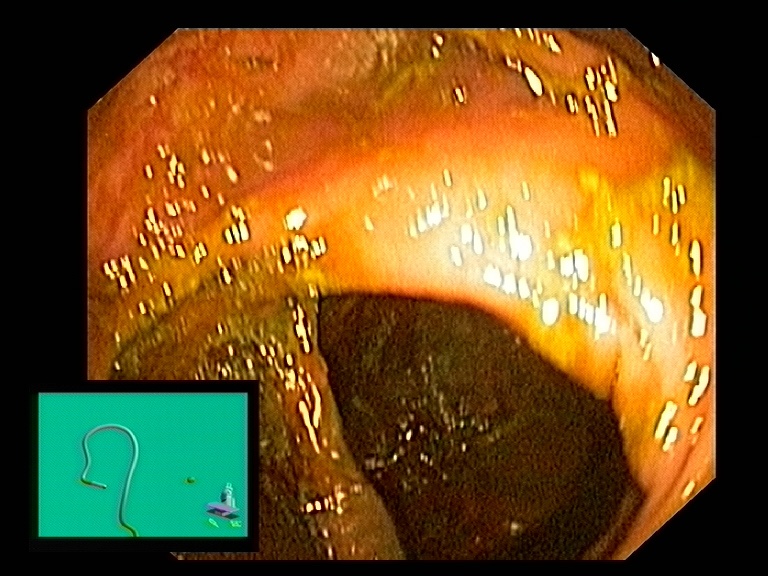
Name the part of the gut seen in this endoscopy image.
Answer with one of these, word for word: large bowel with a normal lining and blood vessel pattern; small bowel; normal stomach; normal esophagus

large bowel with a normal lining and blood vessel pattern